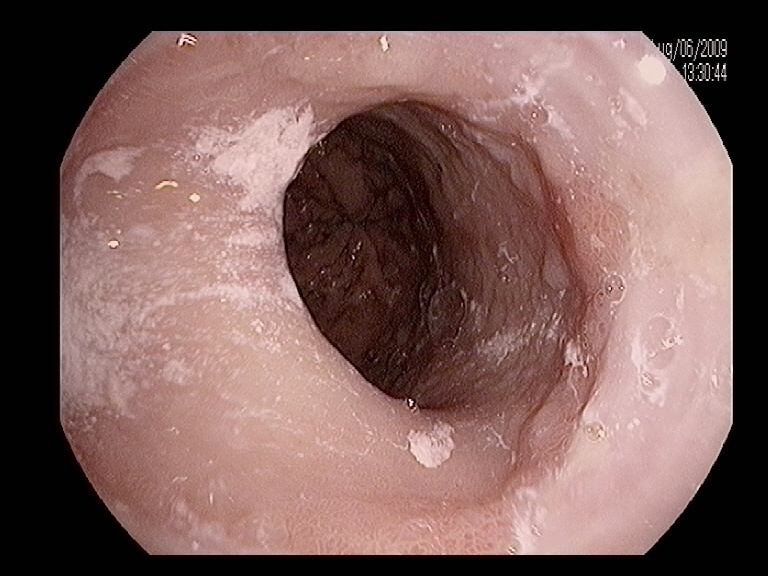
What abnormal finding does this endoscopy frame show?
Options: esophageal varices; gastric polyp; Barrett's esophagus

Barrett's esophagus